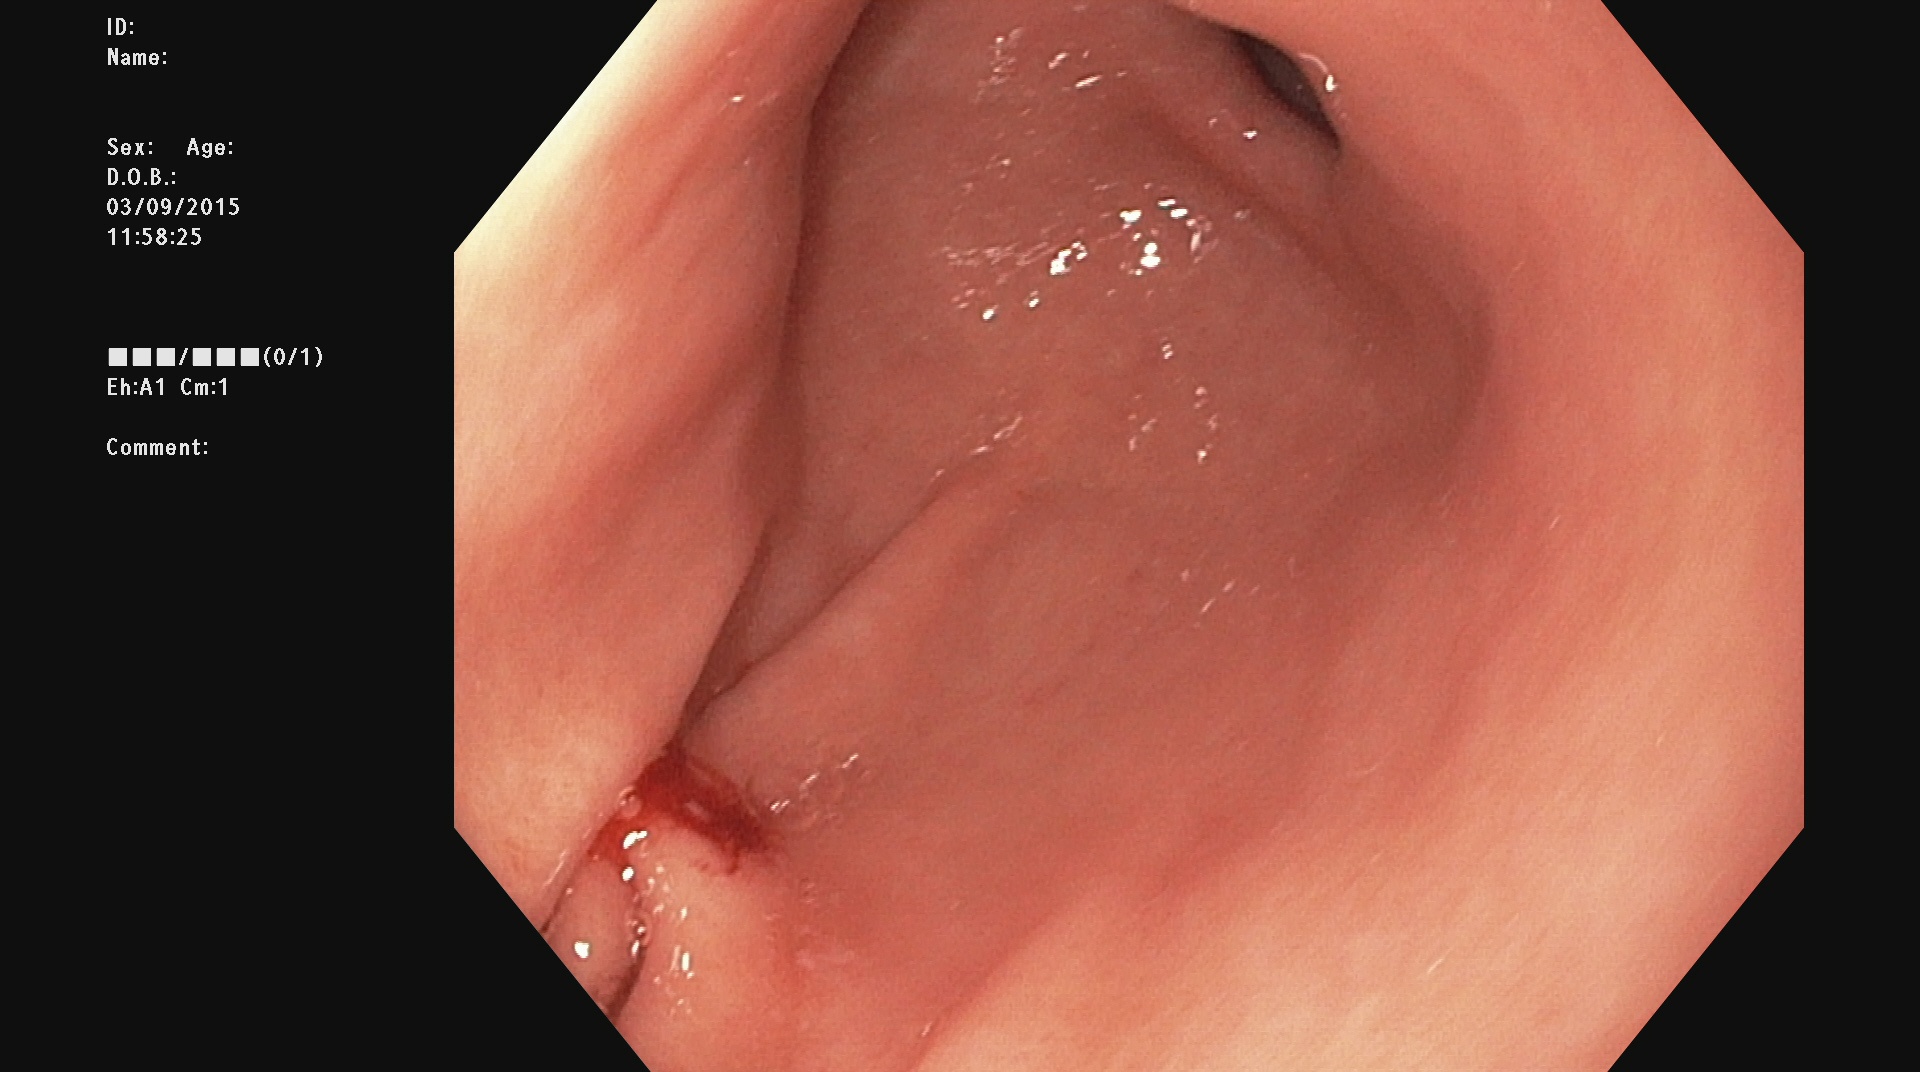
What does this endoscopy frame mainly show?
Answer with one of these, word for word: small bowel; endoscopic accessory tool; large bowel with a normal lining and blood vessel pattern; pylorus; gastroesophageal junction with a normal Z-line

pylorus